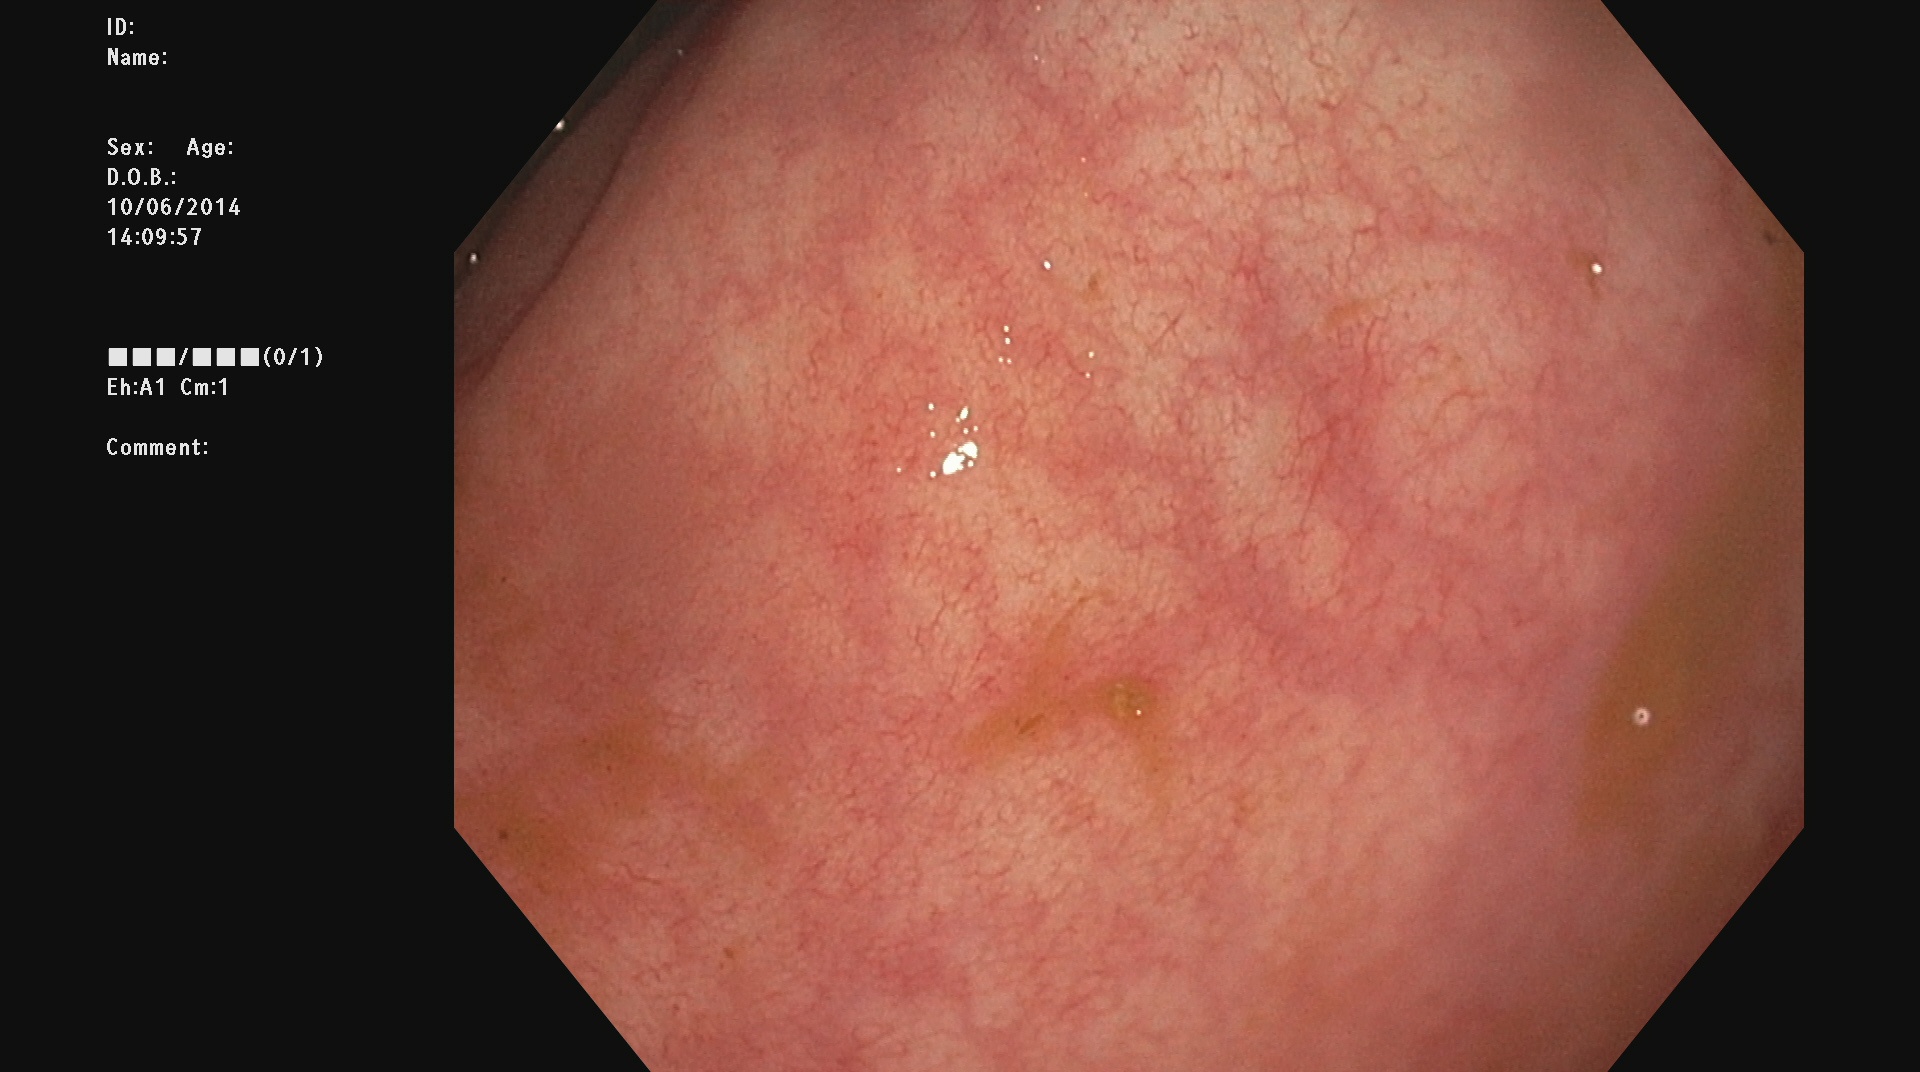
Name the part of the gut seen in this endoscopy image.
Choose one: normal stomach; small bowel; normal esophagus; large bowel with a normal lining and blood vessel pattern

large bowel with a normal lining and blood vessel pattern